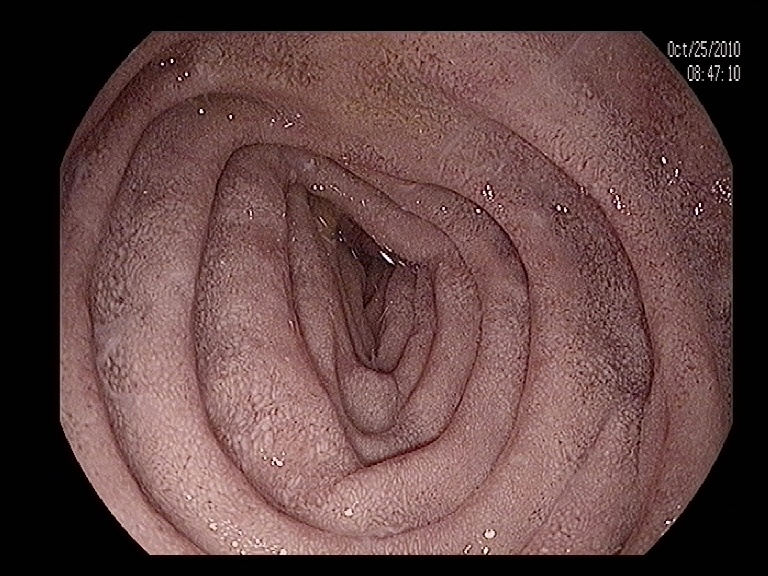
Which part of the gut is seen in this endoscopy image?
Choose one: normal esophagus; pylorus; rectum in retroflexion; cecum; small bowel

small bowel